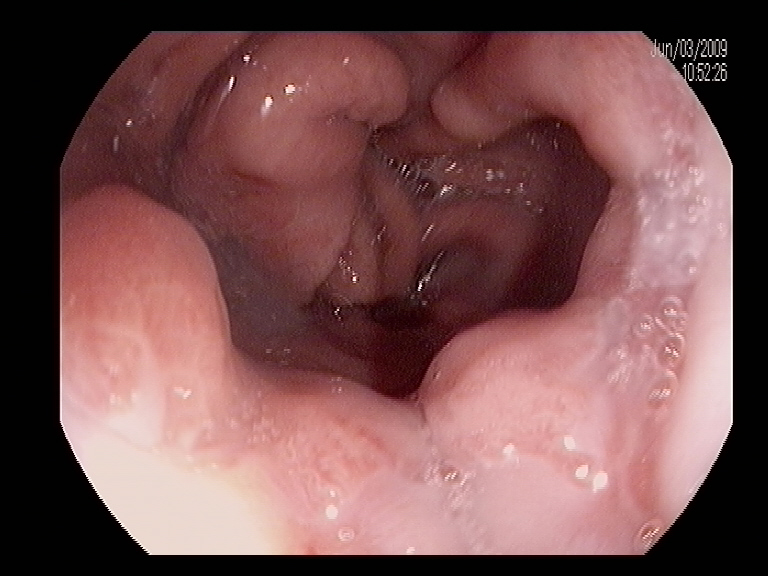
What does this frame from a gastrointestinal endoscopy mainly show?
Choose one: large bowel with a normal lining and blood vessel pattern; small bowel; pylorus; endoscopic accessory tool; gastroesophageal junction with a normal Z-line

gastroesophageal junction with a normal Z-line